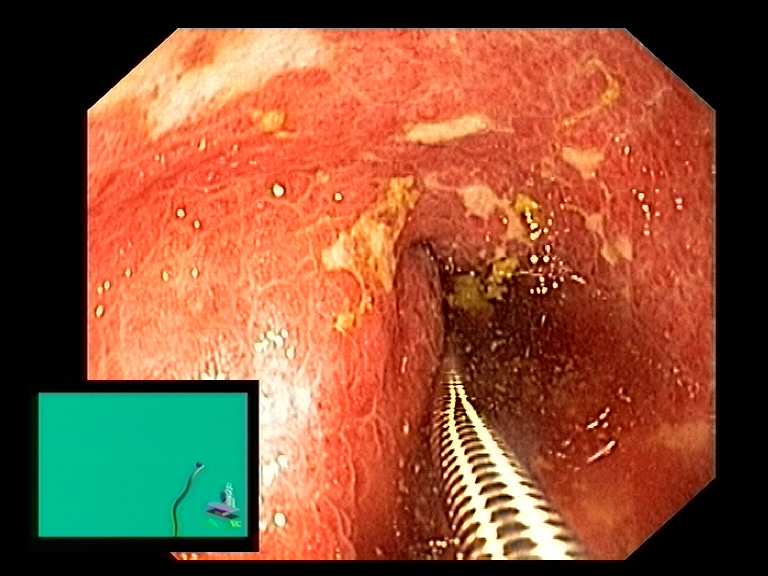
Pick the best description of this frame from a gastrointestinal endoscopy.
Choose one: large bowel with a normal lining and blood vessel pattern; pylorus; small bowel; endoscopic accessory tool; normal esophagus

endoscopic accessory tool